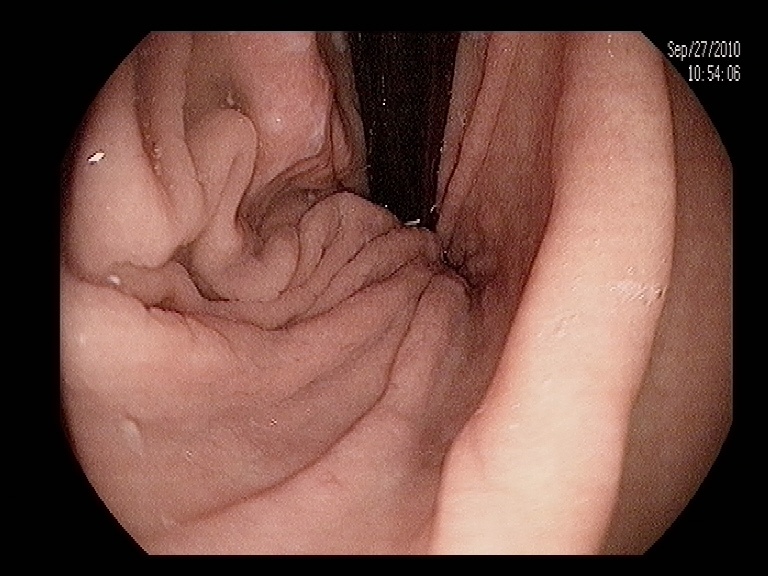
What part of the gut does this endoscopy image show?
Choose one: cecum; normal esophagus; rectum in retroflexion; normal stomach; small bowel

normal stomach